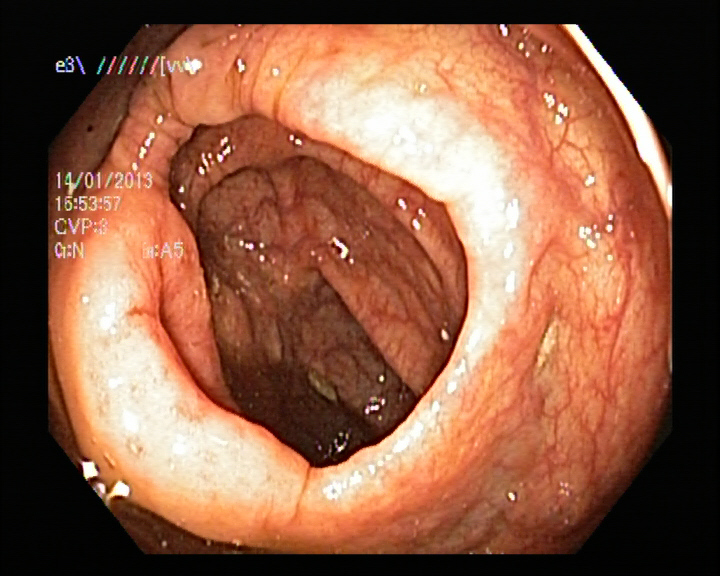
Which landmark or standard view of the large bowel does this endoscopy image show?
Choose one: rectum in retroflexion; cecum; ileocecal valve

ileocecal valve